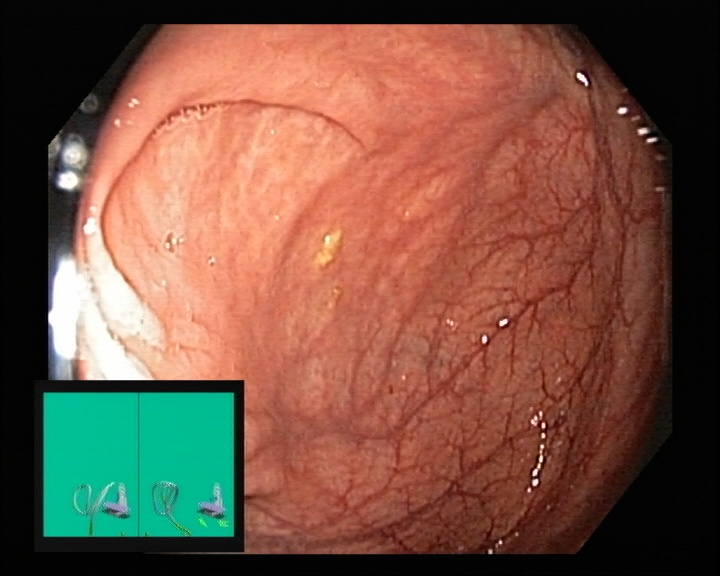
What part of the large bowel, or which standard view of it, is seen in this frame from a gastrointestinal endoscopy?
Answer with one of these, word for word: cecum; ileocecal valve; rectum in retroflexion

cecum